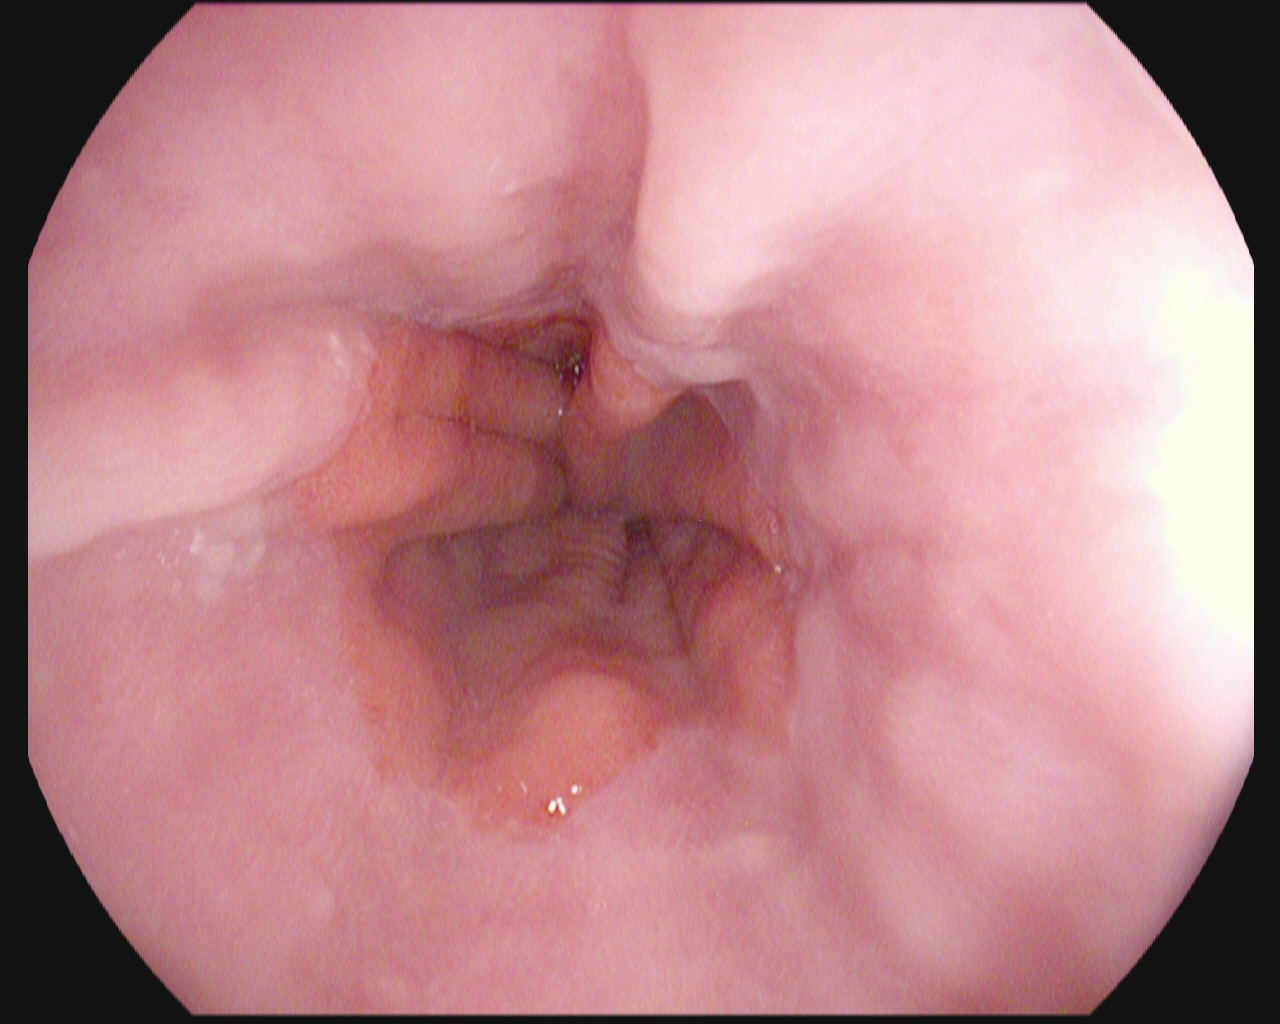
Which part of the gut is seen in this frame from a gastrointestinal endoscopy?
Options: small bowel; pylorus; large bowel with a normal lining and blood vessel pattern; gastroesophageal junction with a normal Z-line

gastroesophageal junction with a normal Z-line